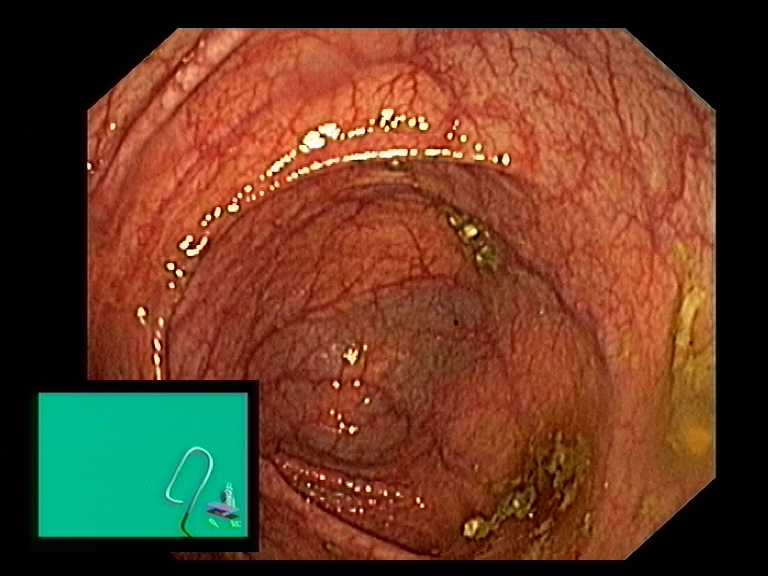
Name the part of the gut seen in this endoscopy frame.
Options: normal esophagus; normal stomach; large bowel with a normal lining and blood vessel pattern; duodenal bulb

large bowel with a normal lining and blood vessel pattern